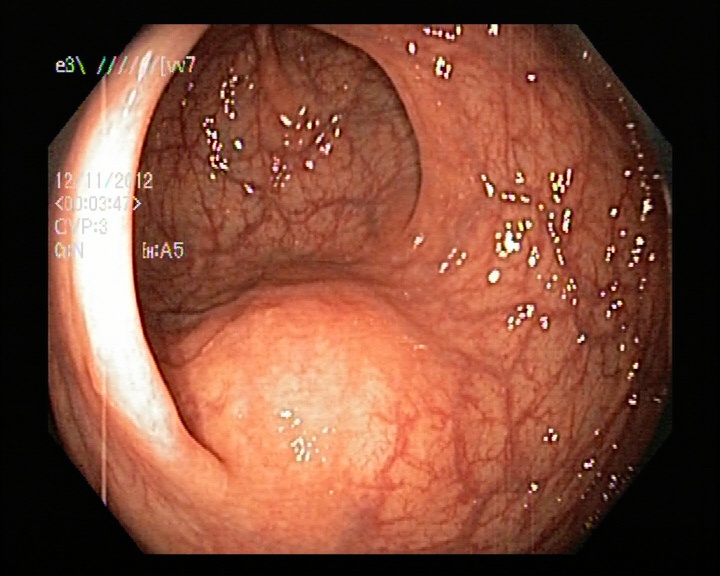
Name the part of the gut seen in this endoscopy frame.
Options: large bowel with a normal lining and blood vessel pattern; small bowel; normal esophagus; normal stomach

large bowel with a normal lining and blood vessel pattern